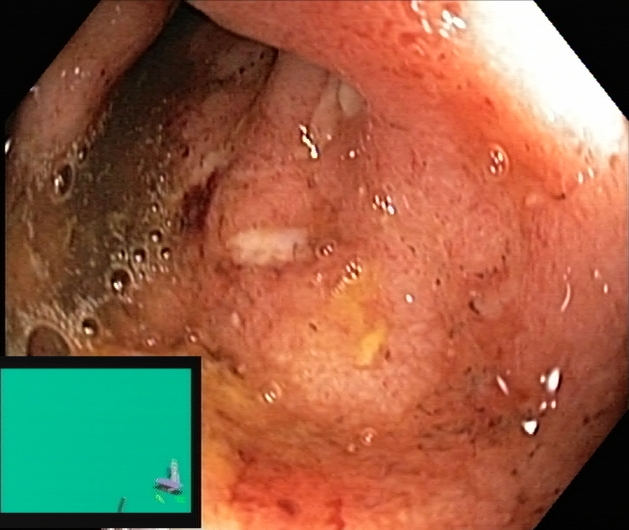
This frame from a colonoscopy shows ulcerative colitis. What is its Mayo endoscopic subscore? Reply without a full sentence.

ulcerative colitis, Mayo endoscopic subscore 2